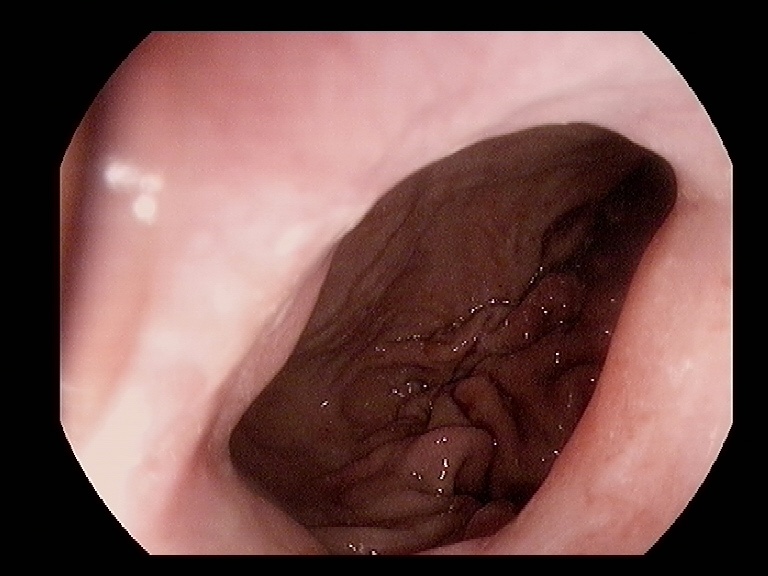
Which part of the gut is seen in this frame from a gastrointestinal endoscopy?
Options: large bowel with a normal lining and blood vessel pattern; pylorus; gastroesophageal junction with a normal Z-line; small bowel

gastroesophageal junction with a normal Z-line